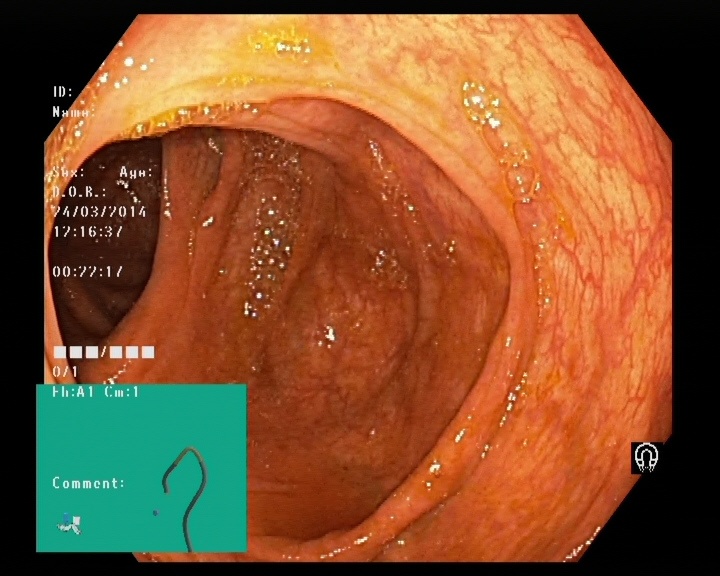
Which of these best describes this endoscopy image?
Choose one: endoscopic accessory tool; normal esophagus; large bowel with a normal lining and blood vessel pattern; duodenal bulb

large bowel with a normal lining and blood vessel pattern